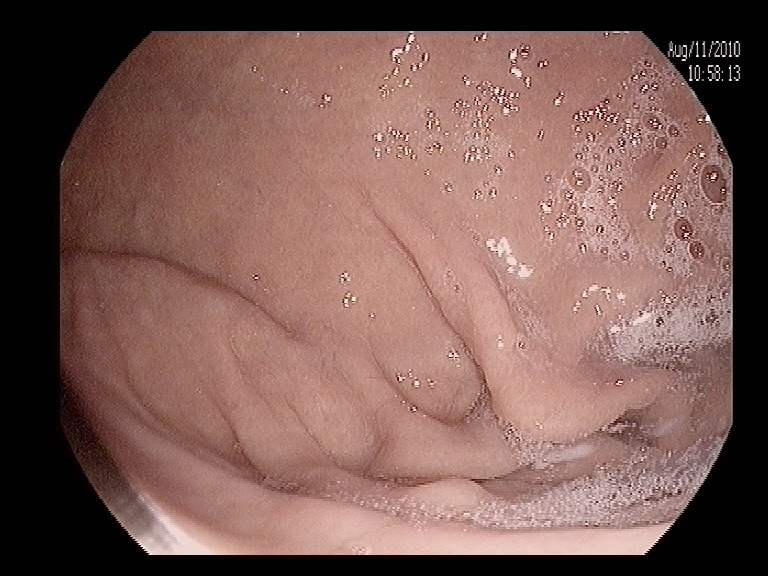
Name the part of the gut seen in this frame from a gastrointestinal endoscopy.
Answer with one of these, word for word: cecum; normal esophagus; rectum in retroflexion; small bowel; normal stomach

normal stomach